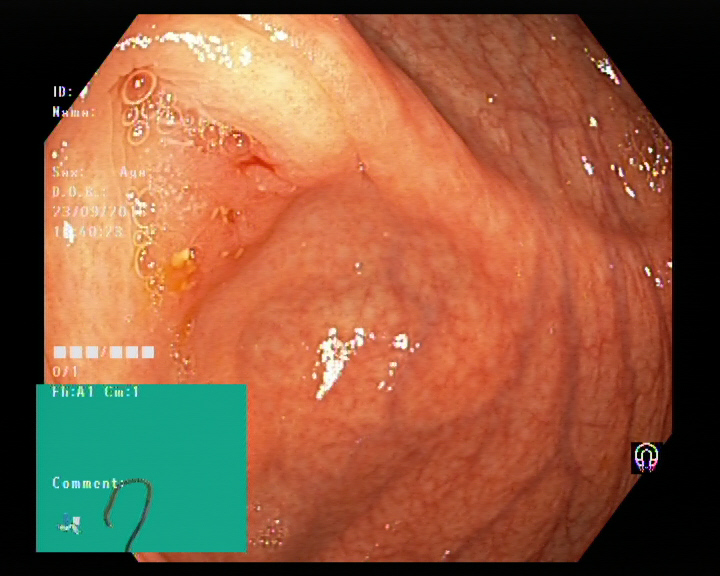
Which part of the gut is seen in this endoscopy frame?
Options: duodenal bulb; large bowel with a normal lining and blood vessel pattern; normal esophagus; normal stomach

large bowel with a normal lining and blood vessel pattern